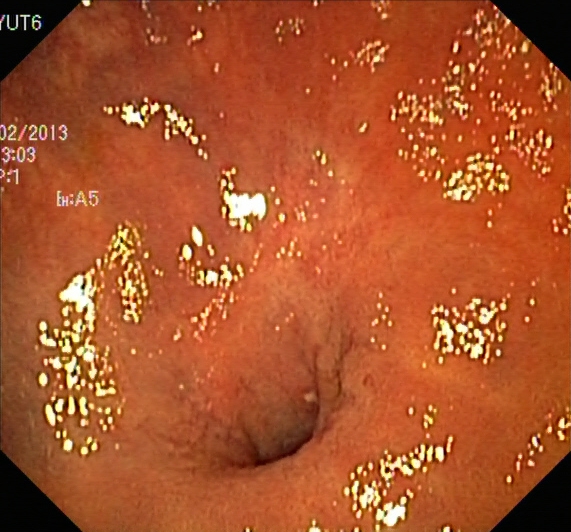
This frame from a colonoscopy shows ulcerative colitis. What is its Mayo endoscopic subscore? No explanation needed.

ulcerative colitis, Mayo endoscopic subscore 1